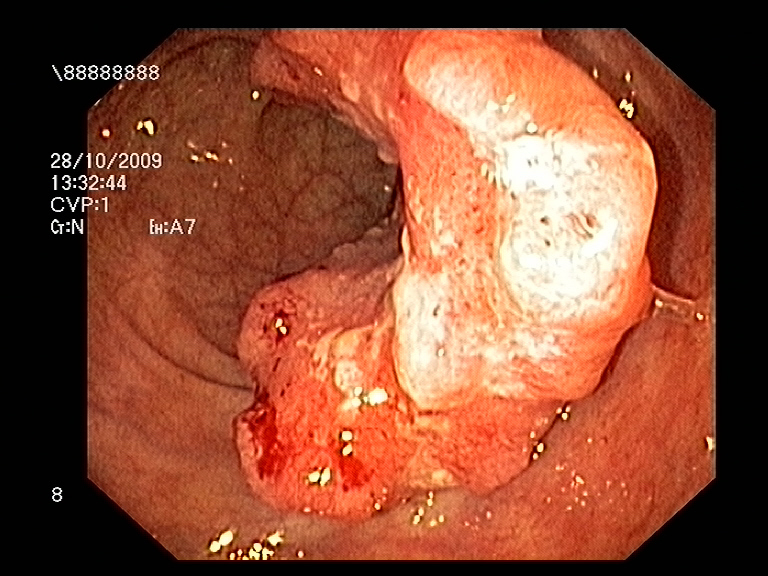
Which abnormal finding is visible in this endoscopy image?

colorectal cancer